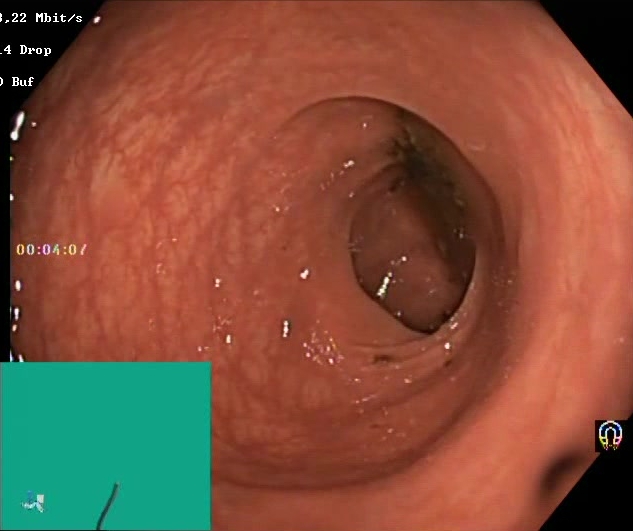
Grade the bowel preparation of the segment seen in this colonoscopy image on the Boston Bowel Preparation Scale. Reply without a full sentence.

Boston Bowel Preparation Scale score 0–1 (inadequate preparation)